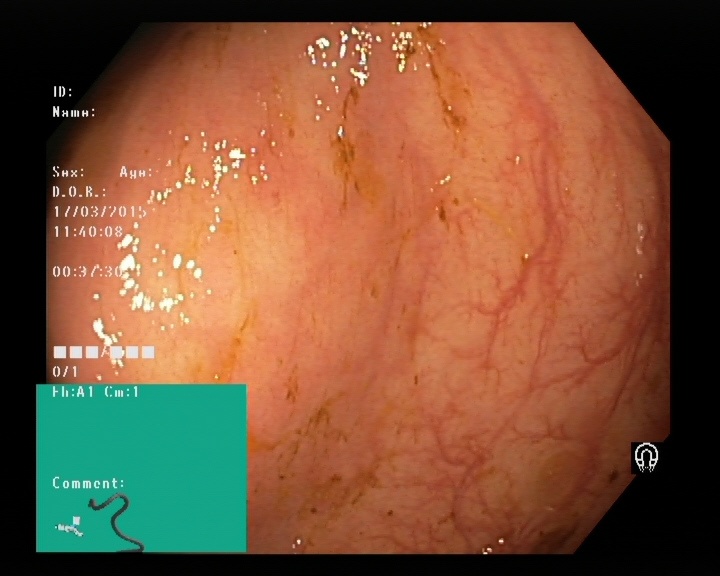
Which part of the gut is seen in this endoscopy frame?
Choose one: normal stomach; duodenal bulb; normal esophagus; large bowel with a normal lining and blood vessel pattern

large bowel with a normal lining and blood vessel pattern